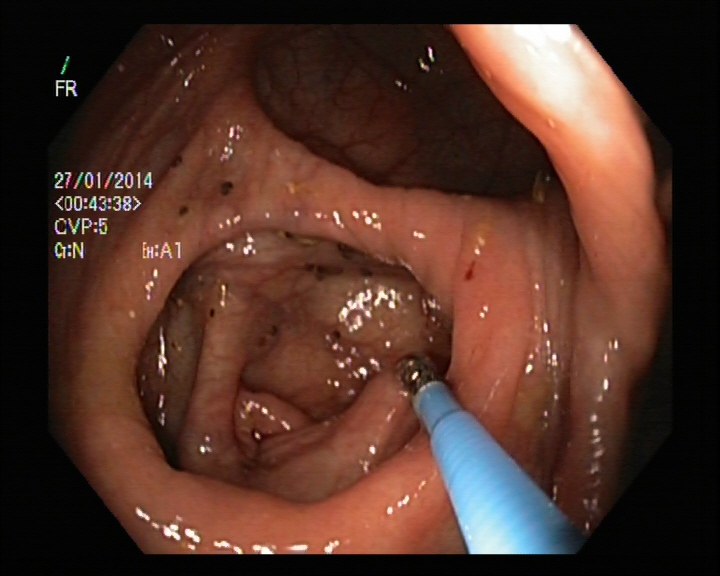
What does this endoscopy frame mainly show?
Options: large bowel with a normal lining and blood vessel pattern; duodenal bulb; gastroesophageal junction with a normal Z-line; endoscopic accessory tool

endoscopic accessory tool